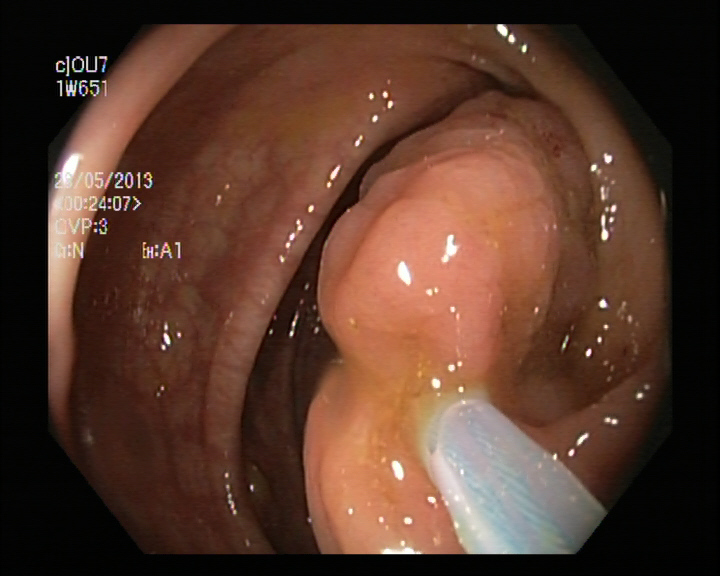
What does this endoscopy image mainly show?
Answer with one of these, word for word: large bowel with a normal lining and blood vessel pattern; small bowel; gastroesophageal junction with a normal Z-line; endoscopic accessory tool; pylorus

endoscopic accessory tool